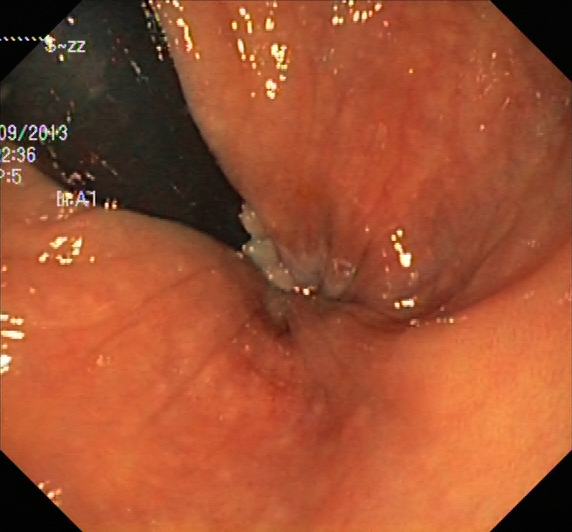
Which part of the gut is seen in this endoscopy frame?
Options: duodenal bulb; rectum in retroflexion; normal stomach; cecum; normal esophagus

rectum in retroflexion